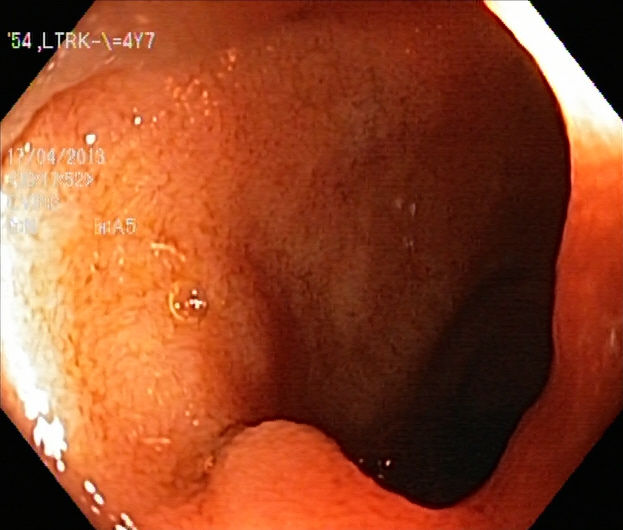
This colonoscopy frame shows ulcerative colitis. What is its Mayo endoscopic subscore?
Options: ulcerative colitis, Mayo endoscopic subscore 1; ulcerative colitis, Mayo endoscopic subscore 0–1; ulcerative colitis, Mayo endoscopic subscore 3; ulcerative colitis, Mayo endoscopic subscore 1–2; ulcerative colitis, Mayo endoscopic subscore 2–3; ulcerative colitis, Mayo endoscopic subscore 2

ulcerative colitis, Mayo endoscopic subscore 1